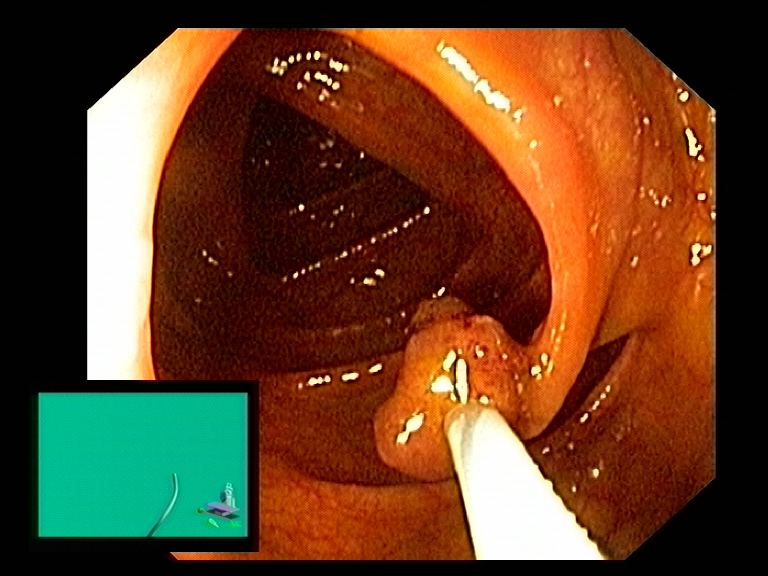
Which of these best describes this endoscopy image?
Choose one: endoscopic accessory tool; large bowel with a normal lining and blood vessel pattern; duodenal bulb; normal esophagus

endoscopic accessory tool